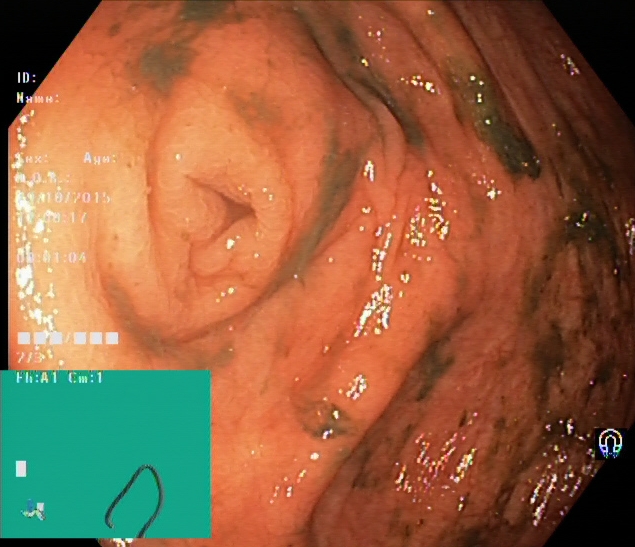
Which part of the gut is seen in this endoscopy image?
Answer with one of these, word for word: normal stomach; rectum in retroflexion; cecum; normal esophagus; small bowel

cecum